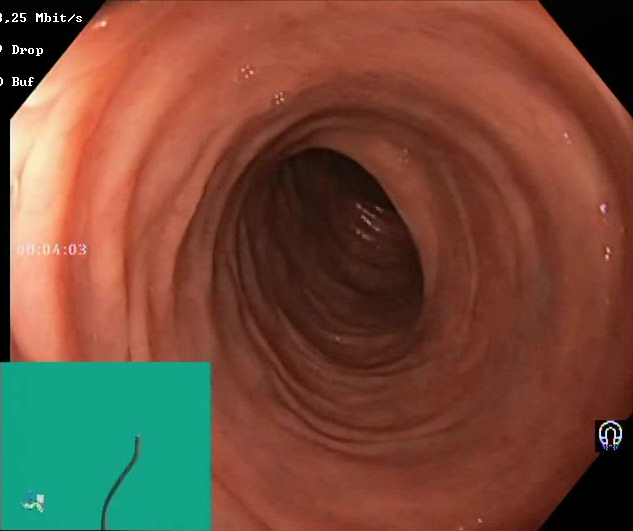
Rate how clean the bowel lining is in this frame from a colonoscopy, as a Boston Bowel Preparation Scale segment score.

Boston Bowel Preparation Scale score 2–3 (adequate preparation)